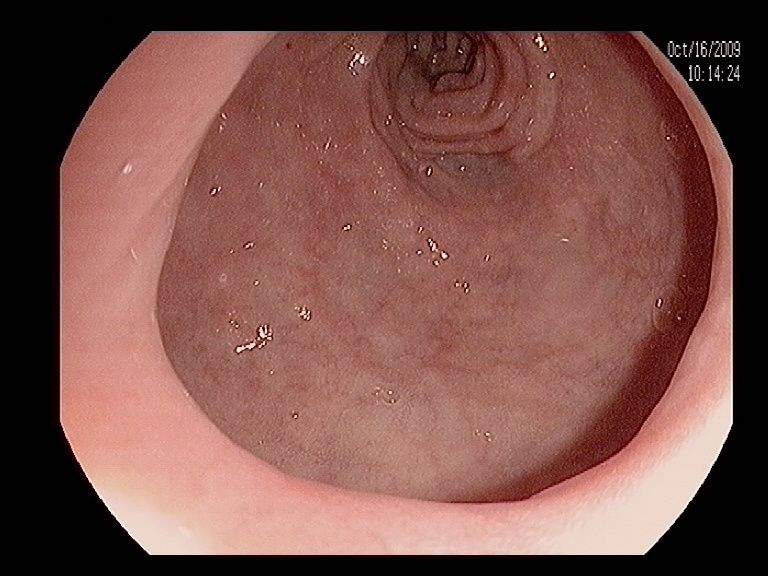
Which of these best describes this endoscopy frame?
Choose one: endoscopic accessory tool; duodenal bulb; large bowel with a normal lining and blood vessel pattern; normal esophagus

duodenal bulb